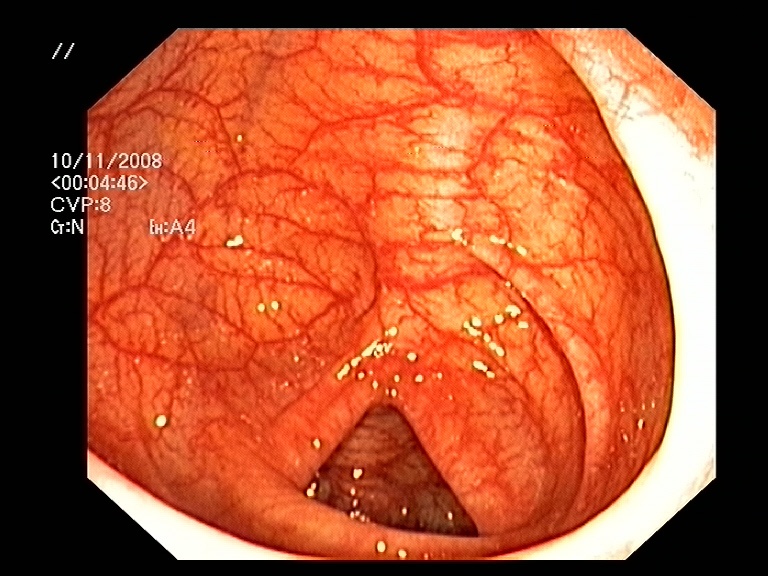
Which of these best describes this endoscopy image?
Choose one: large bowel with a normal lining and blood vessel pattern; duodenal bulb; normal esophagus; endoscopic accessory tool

large bowel with a normal lining and blood vessel pattern